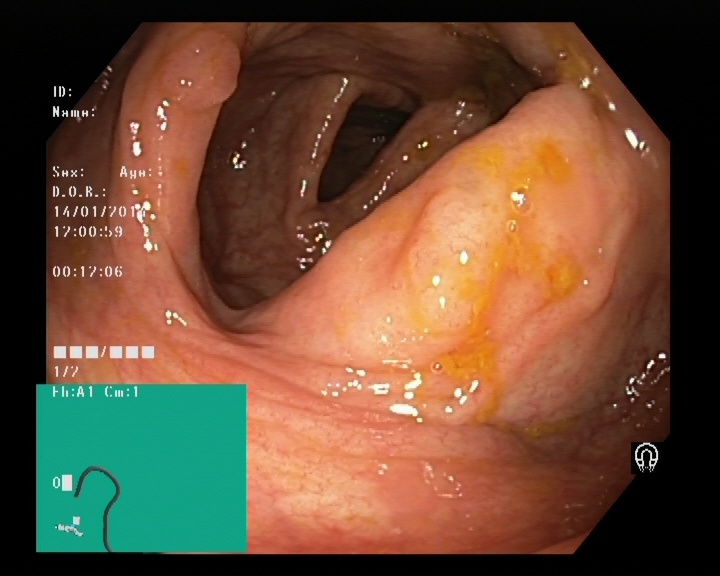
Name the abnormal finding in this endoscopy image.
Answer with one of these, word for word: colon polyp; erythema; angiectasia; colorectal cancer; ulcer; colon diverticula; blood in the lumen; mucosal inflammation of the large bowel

colon polyp